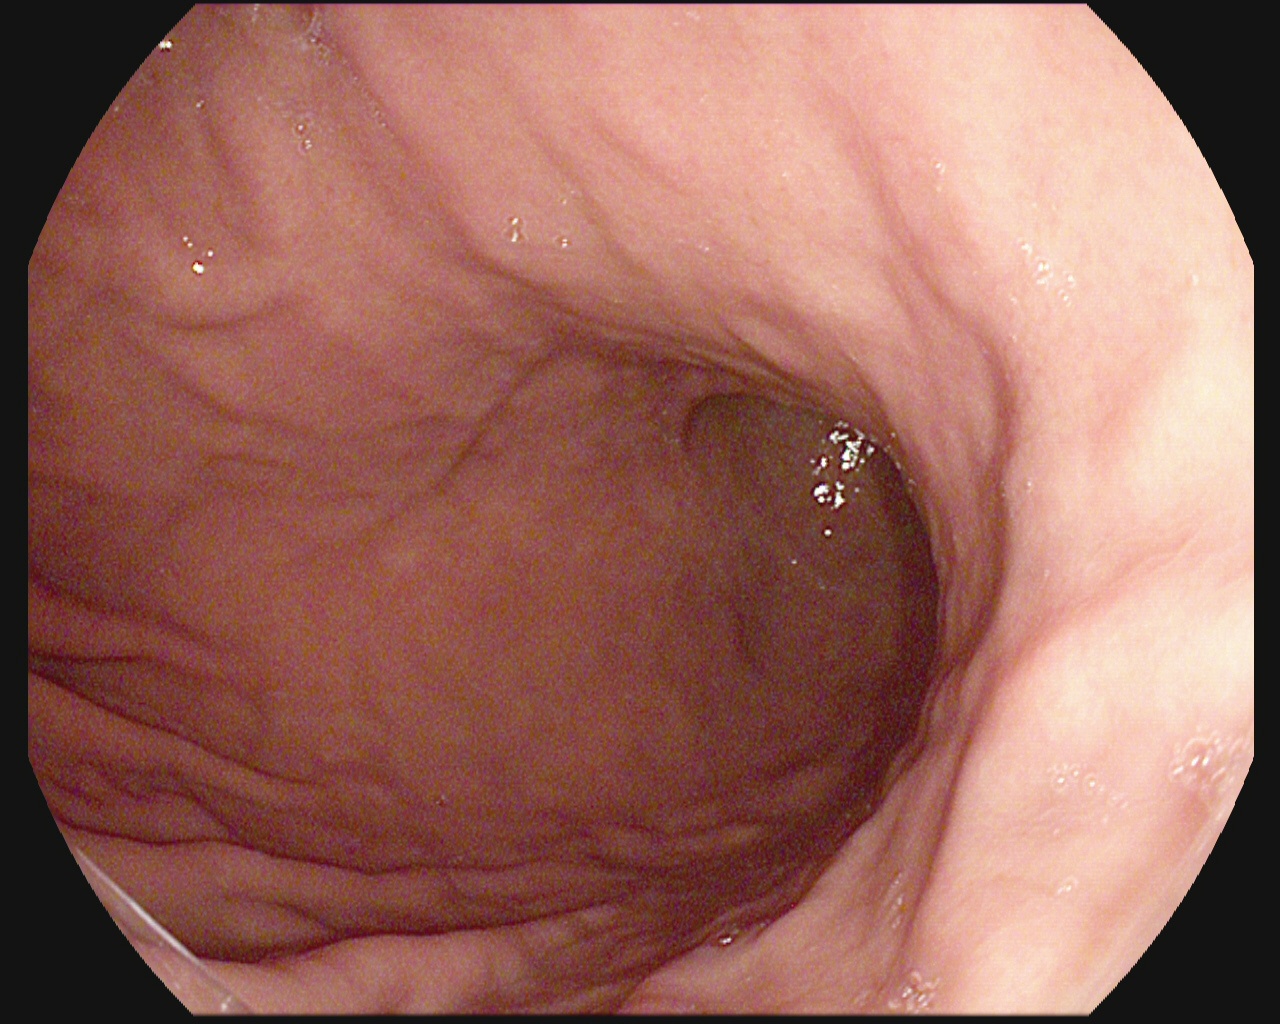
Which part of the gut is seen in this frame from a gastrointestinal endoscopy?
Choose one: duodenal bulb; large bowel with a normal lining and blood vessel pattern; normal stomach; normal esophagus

normal stomach